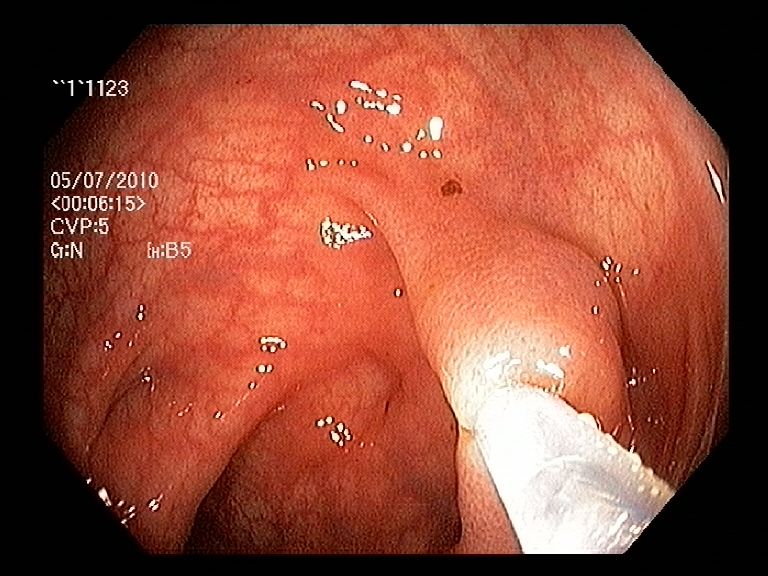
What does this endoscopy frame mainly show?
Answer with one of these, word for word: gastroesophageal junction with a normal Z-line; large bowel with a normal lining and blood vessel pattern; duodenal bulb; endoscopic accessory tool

endoscopic accessory tool